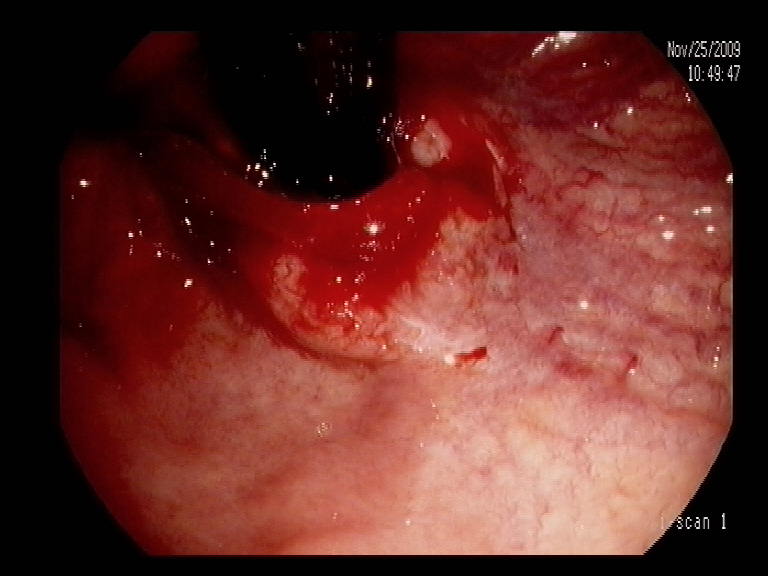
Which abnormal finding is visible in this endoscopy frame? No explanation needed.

blood in the lumen